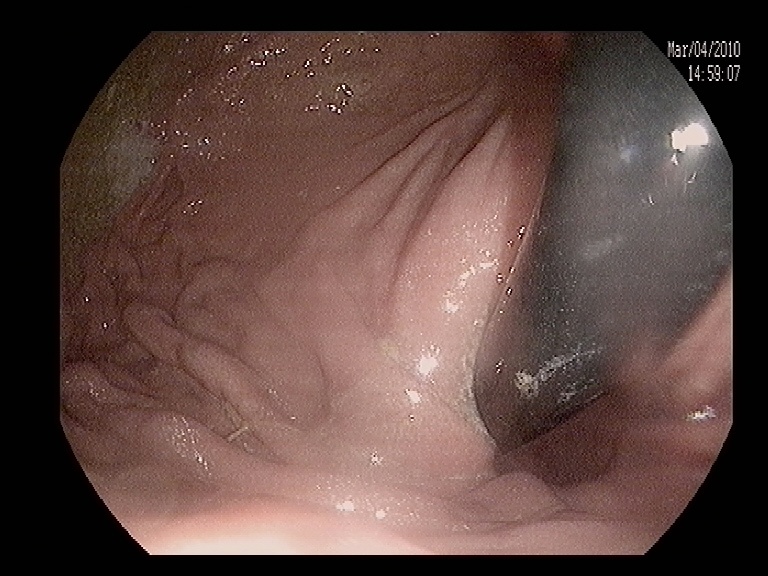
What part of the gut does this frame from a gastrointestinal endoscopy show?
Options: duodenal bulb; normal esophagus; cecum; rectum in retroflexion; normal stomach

normal stomach